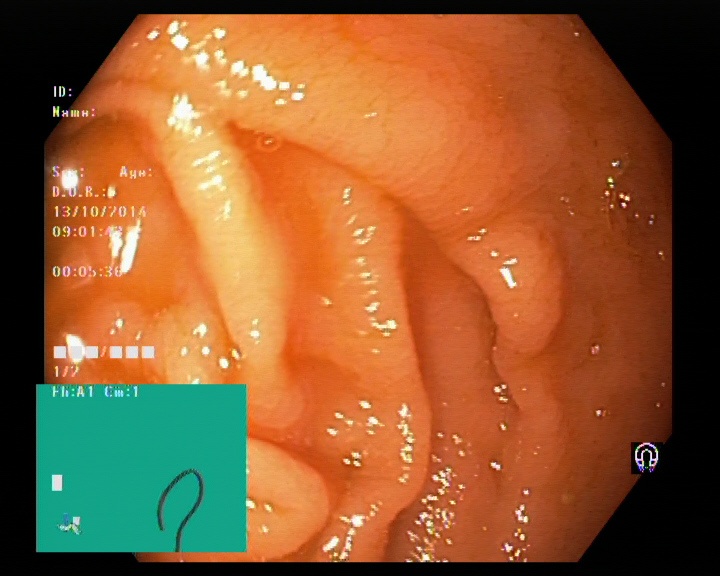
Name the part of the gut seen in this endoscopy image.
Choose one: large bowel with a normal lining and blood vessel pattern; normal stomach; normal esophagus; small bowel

large bowel with a normal lining and blood vessel pattern